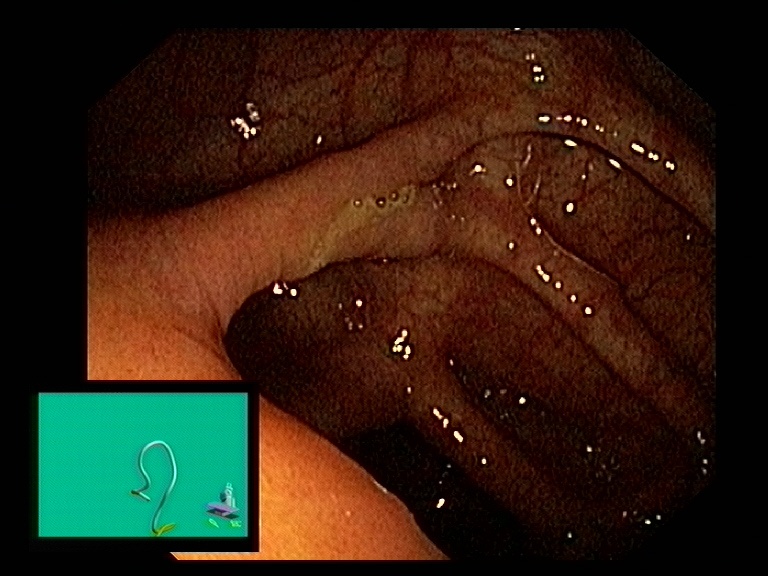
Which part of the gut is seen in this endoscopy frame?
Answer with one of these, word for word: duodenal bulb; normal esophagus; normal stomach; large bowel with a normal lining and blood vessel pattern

large bowel with a normal lining and blood vessel pattern